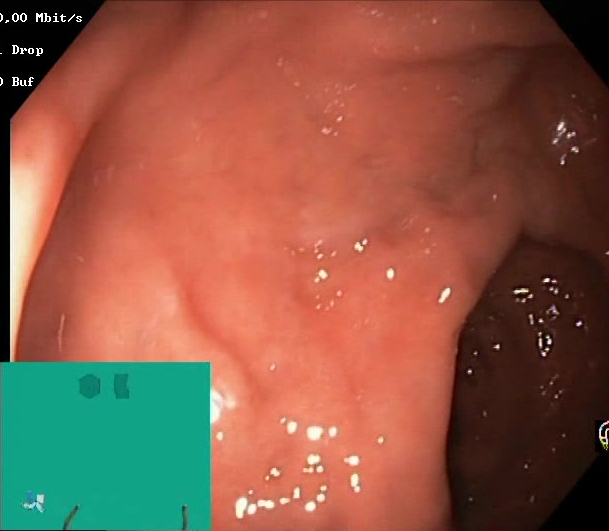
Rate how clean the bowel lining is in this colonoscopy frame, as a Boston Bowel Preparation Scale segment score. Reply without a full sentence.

Boston Bowel Preparation Scale score 2–3 (adequate preparation)